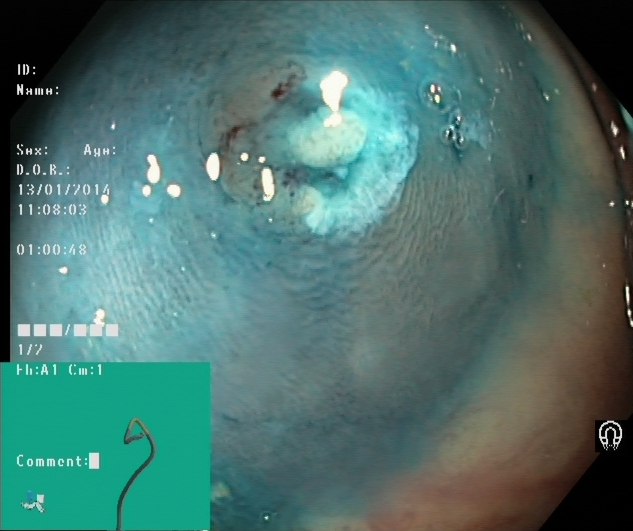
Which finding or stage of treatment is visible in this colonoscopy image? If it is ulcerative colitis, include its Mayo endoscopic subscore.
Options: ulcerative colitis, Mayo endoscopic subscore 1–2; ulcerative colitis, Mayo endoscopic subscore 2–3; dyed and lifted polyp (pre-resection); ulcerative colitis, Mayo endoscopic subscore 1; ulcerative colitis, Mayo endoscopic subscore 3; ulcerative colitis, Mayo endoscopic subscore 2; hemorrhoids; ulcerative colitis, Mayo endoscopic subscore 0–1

dyed and lifted polyp (pre-resection)